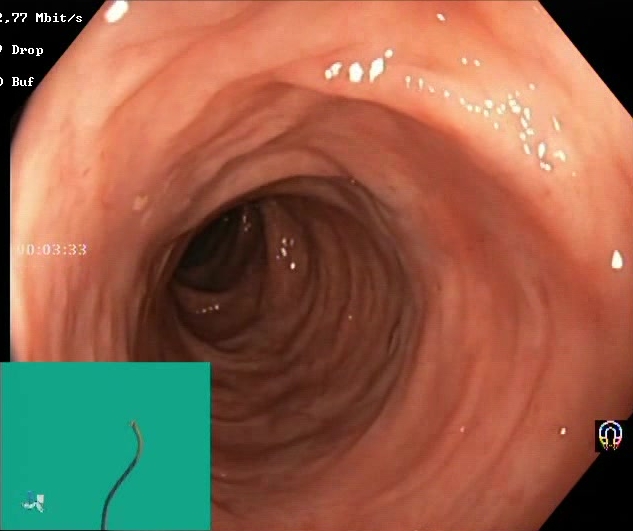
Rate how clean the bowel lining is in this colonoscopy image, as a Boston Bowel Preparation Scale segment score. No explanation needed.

Boston Bowel Preparation Scale score 2–3 (adequate preparation)